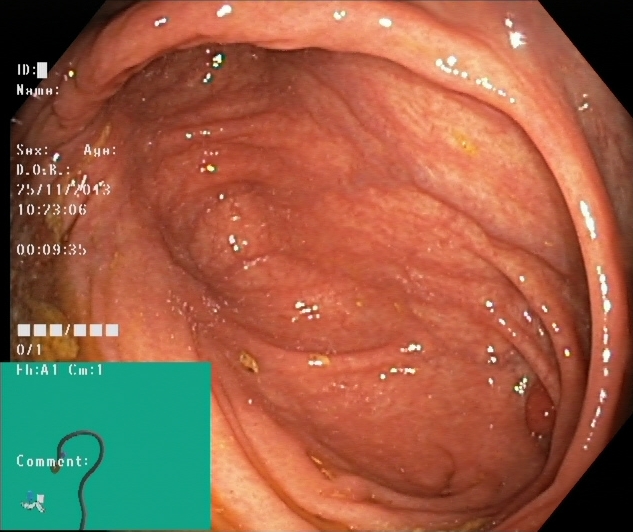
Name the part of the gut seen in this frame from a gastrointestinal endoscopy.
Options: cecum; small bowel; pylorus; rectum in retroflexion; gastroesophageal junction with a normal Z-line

cecum